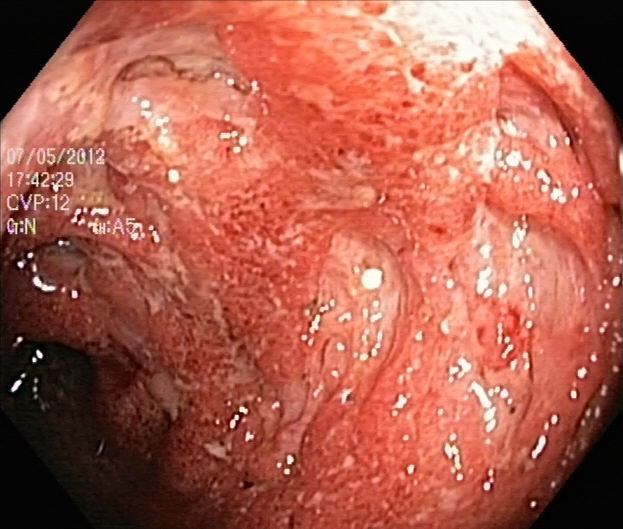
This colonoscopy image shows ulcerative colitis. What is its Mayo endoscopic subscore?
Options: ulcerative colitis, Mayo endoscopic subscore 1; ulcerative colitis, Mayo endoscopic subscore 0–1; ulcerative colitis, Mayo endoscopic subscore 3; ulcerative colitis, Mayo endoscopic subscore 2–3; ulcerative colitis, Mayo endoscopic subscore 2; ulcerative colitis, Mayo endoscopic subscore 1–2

ulcerative colitis, Mayo endoscopic subscore 3